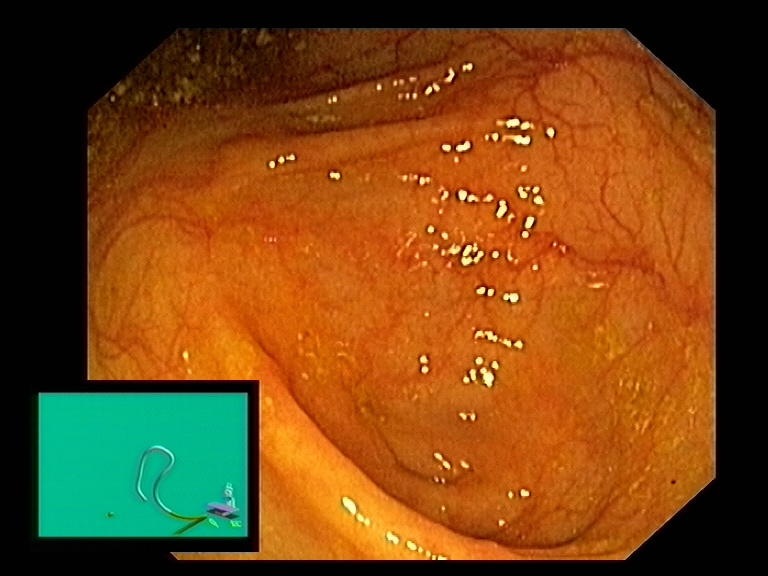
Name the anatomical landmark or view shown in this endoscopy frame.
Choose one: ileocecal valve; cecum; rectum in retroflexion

cecum